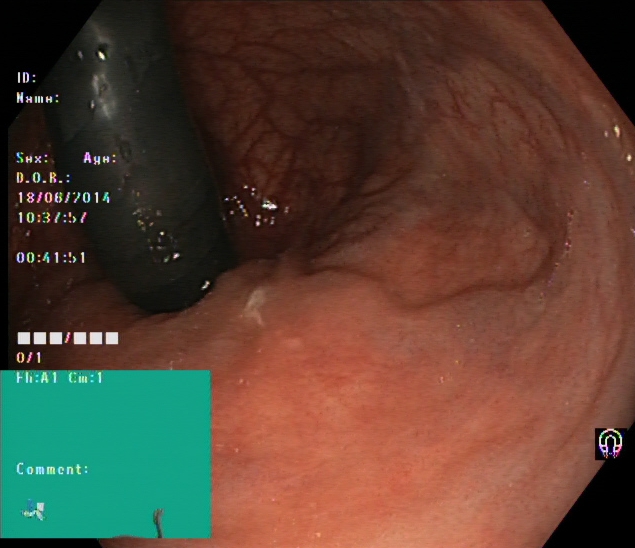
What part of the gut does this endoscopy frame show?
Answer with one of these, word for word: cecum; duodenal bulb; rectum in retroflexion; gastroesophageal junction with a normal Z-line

rectum in retroflexion